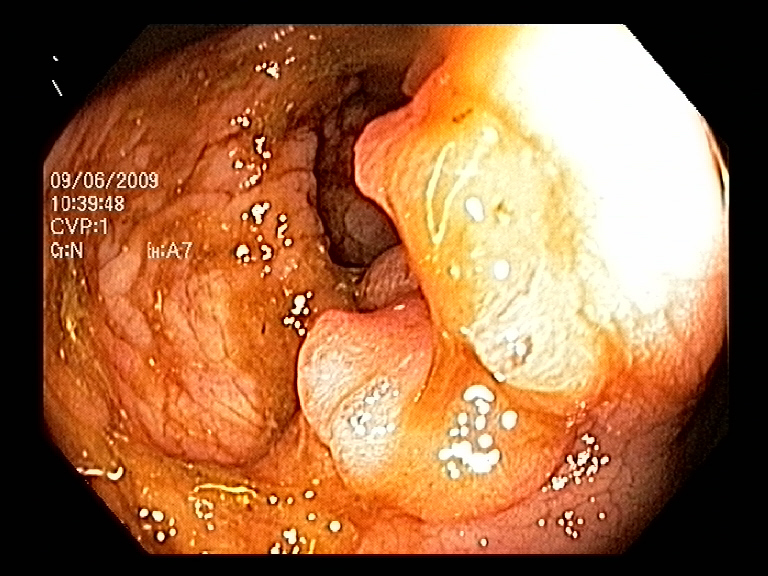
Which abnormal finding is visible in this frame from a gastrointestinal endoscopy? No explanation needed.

colon polyp